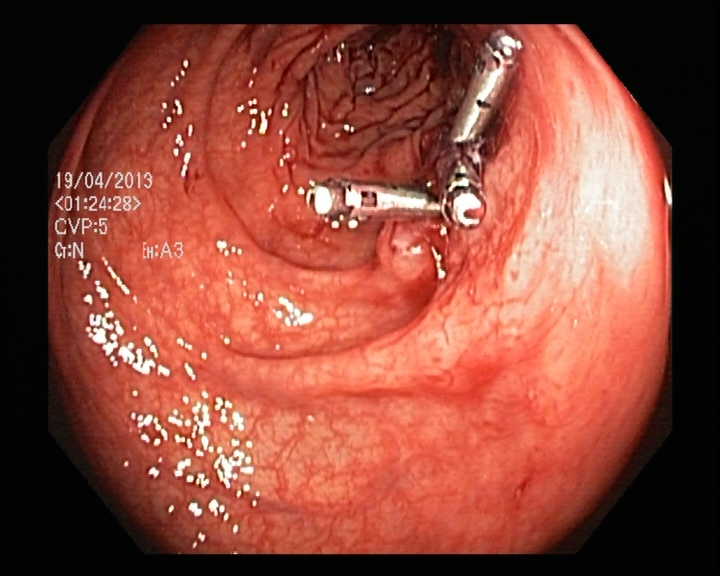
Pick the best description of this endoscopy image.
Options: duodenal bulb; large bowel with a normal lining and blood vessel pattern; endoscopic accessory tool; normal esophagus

endoscopic accessory tool